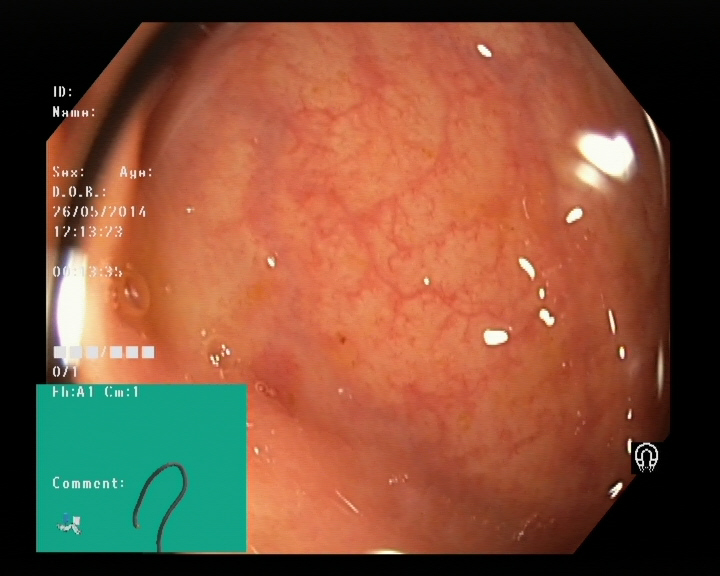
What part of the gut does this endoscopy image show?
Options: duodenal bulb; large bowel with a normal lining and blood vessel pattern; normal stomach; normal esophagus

large bowel with a normal lining and blood vessel pattern